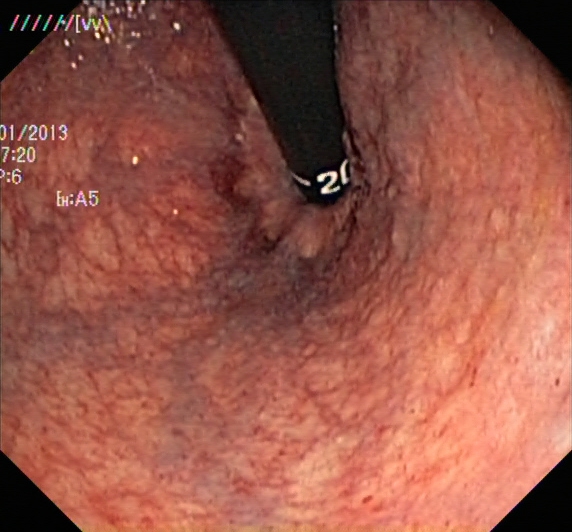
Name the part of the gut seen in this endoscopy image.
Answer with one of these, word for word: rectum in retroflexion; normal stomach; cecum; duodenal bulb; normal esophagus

rectum in retroflexion